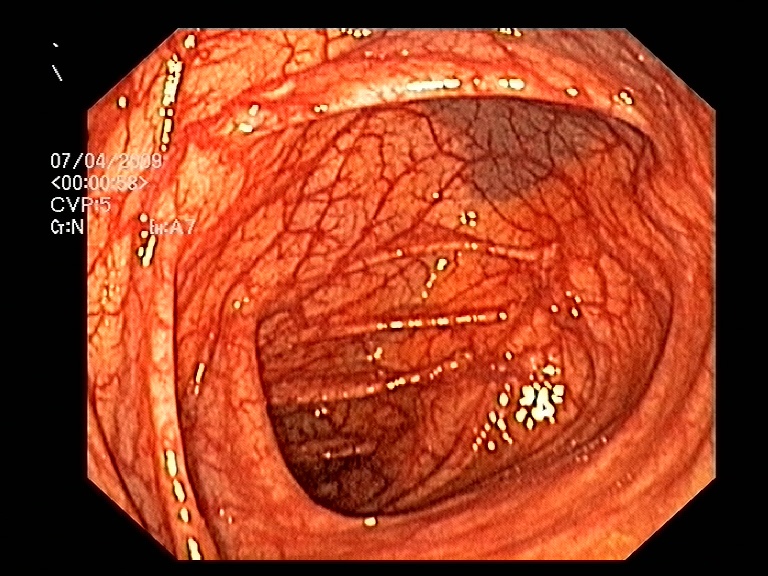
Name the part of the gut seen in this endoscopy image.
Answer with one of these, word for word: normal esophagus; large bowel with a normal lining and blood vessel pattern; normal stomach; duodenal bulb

large bowel with a normal lining and blood vessel pattern